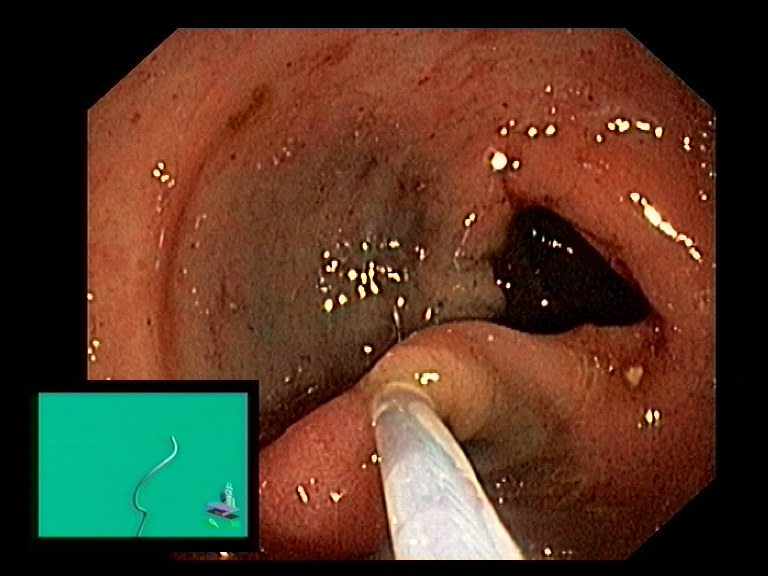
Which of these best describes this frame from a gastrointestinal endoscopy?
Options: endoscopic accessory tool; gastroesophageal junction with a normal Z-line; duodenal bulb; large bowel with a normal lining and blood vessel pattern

endoscopic accessory tool